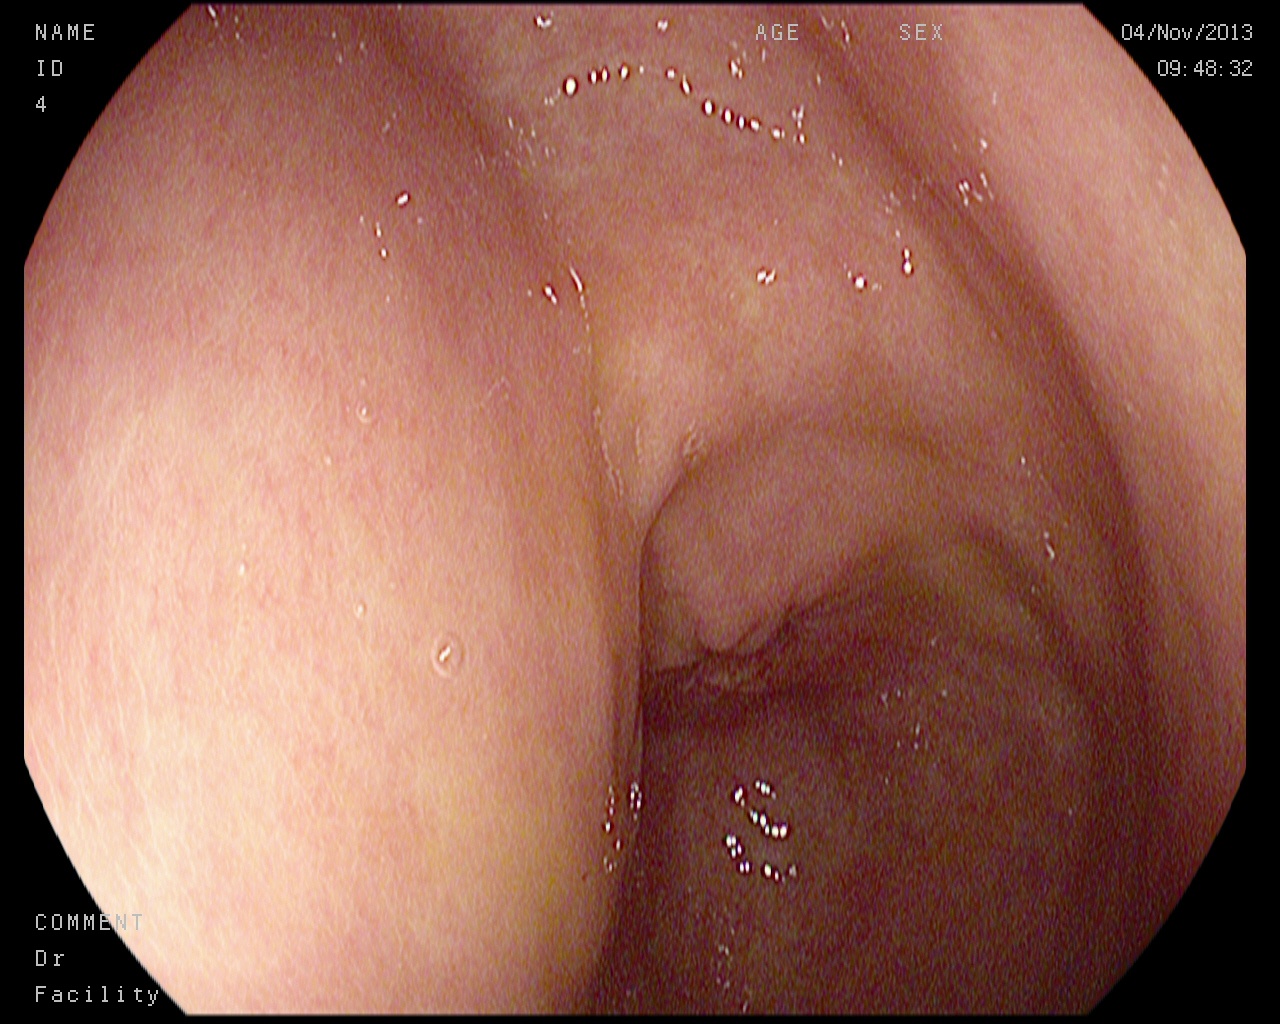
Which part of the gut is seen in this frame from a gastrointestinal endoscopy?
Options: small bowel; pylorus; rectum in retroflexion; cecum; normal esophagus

pylorus